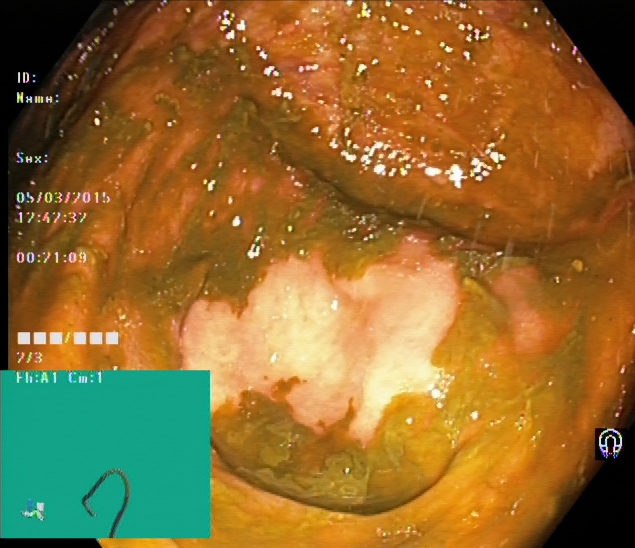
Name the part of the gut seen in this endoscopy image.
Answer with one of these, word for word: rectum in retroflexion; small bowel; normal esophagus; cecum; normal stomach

cecum